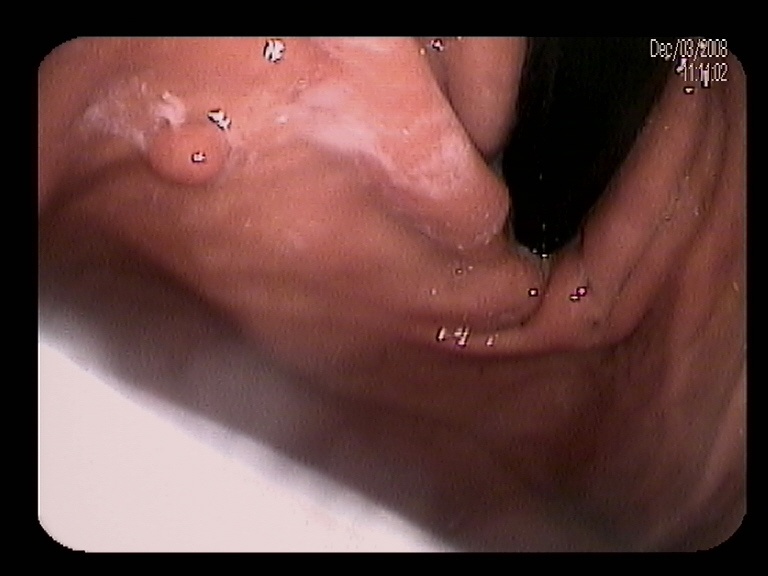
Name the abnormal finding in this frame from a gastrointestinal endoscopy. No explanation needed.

gastric polyp